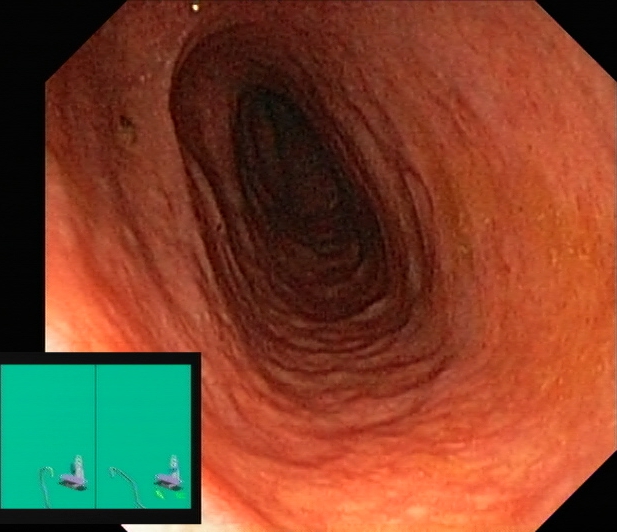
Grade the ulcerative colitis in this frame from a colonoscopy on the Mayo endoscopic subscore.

ulcerative colitis, Mayo endoscopic subscore 2